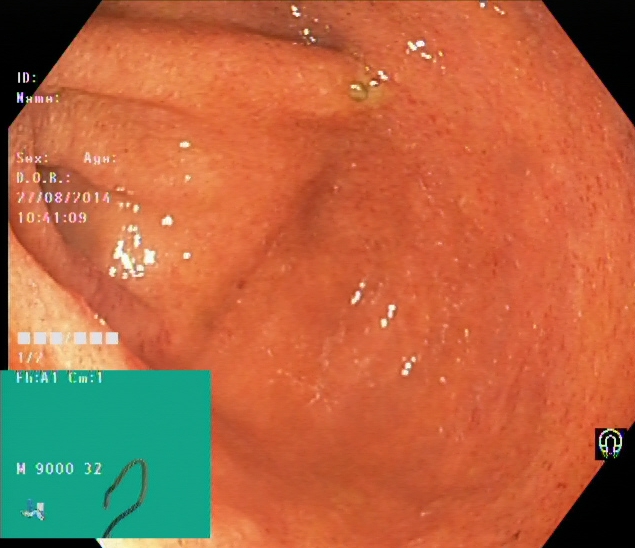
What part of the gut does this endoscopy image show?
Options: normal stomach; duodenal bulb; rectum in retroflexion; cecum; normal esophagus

cecum